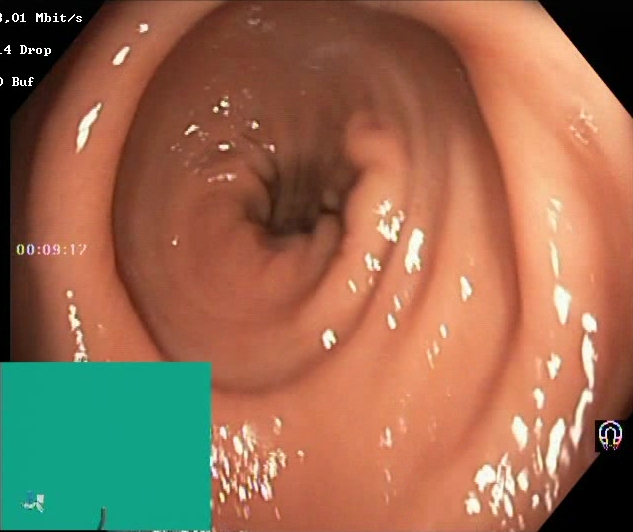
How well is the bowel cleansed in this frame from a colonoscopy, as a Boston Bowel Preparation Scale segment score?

Boston Bowel Preparation Scale score 2–3 (adequate preparation)